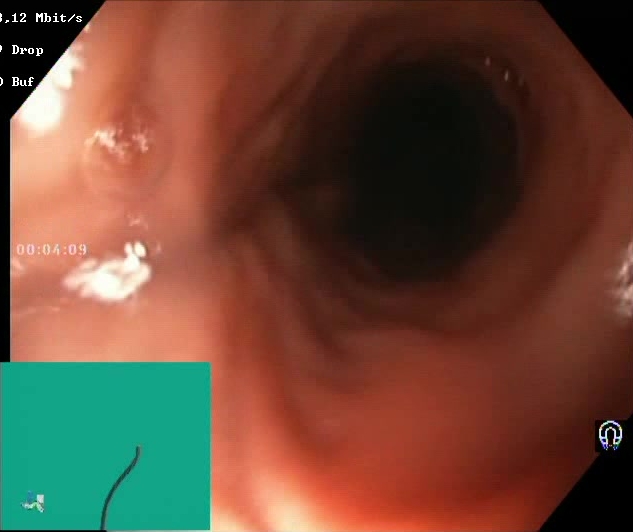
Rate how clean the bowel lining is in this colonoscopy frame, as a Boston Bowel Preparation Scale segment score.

Boston Bowel Preparation Scale score 2–3 (adequate preparation)